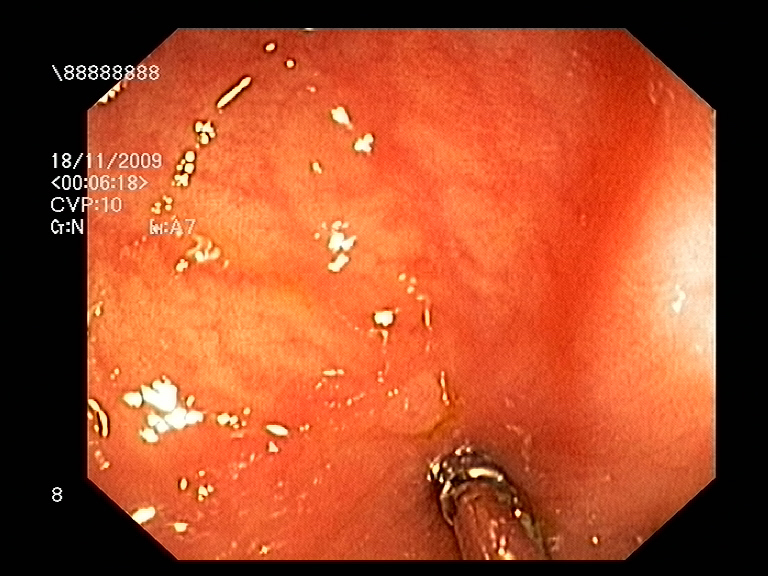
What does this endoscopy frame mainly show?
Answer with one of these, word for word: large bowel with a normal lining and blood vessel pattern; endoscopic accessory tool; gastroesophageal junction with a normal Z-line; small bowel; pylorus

endoscopic accessory tool